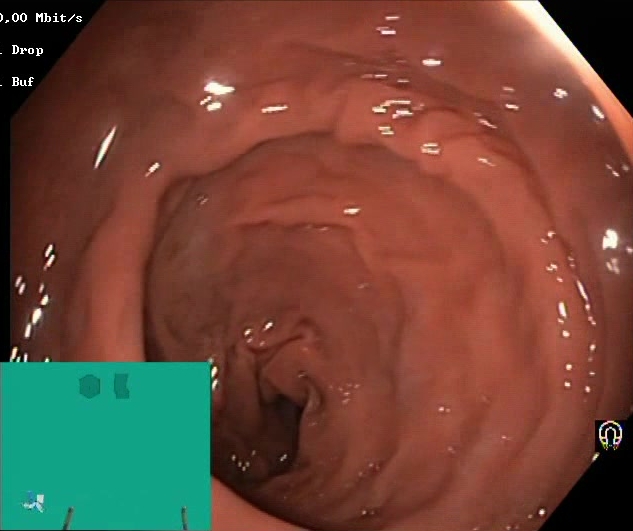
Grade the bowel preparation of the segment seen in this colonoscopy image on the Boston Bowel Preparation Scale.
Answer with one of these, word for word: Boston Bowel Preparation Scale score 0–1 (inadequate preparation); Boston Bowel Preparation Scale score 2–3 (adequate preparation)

Boston Bowel Preparation Scale score 2–3 (adequate preparation)